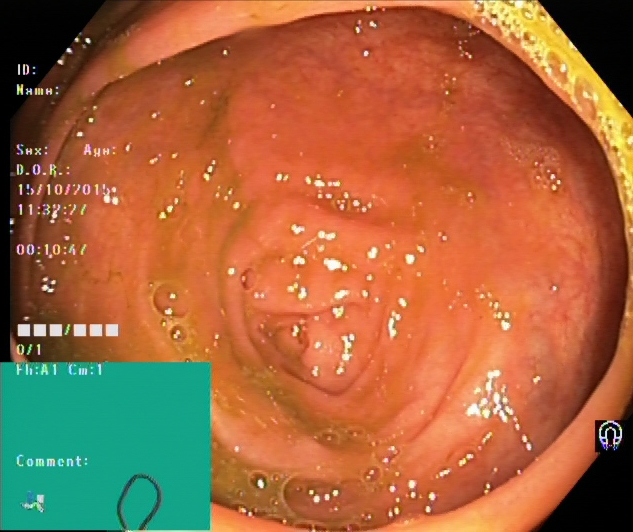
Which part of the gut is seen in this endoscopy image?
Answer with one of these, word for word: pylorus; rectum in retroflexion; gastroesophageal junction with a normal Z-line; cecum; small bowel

cecum